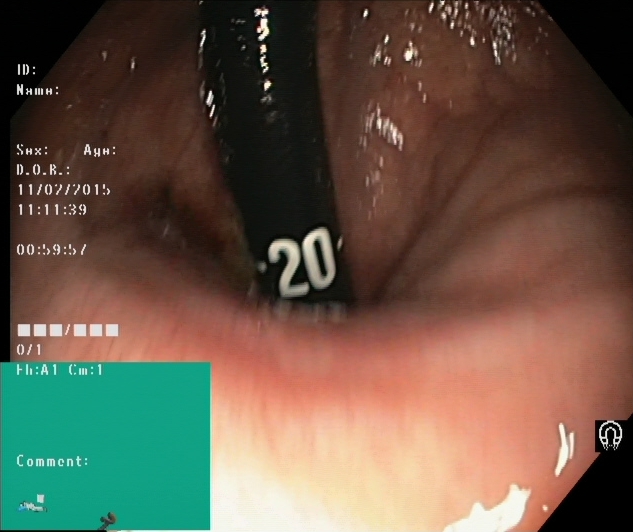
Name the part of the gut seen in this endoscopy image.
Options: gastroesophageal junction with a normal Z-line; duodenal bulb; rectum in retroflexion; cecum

rectum in retroflexion